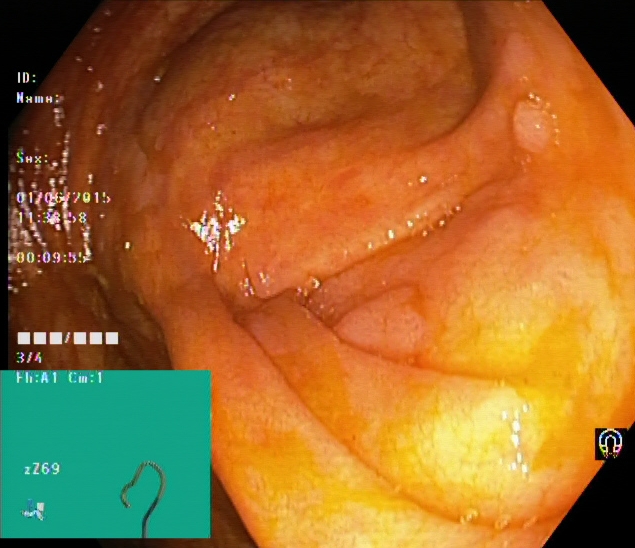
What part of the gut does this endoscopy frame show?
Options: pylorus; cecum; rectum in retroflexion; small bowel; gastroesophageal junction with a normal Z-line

cecum